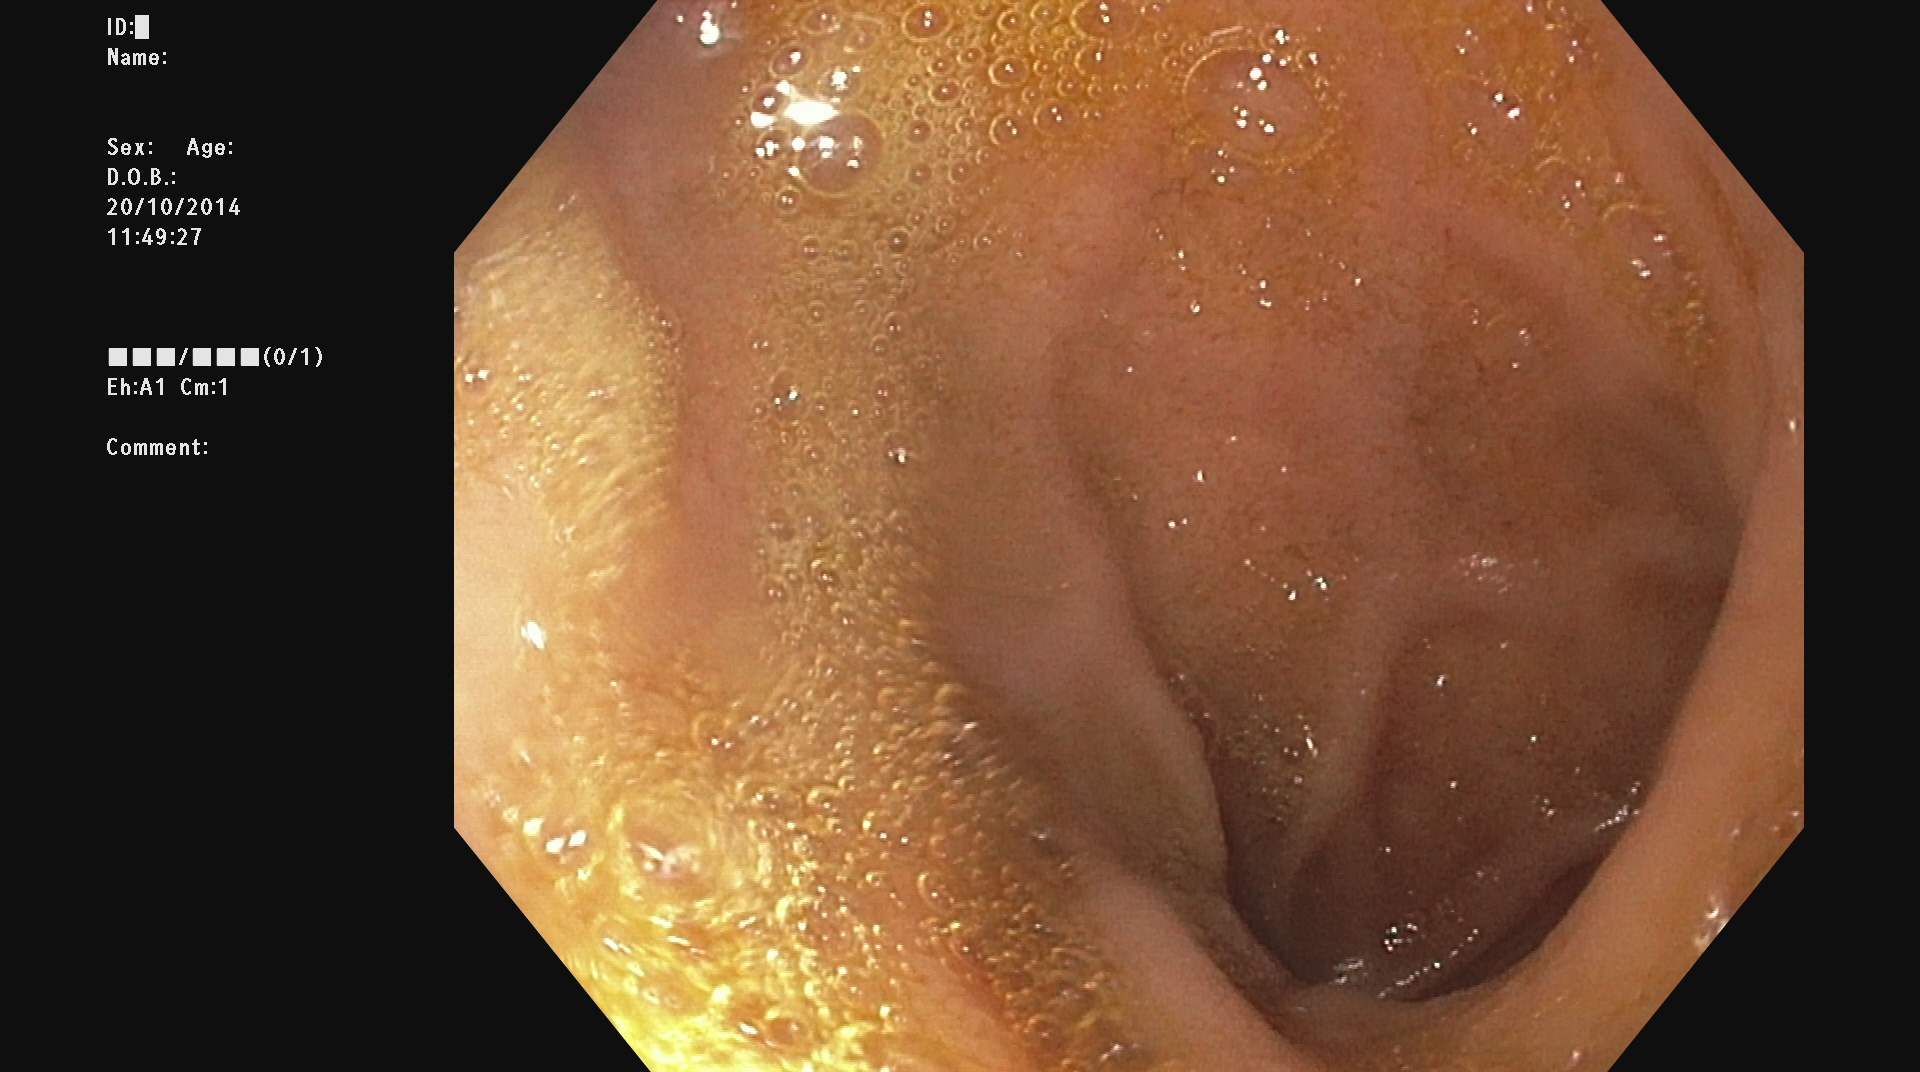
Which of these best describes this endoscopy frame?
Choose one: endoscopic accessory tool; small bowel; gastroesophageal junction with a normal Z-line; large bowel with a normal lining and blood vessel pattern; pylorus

small bowel